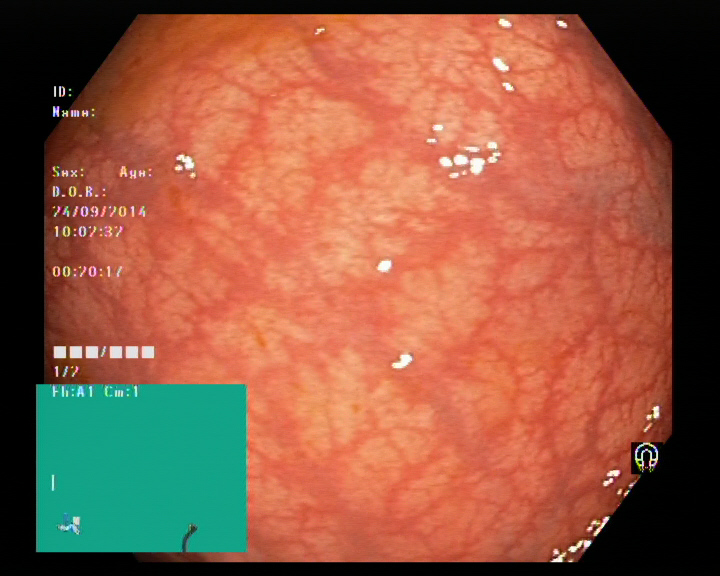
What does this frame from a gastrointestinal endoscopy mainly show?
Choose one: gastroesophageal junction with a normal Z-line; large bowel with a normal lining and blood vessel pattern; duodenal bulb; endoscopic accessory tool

large bowel with a normal lining and blood vessel pattern